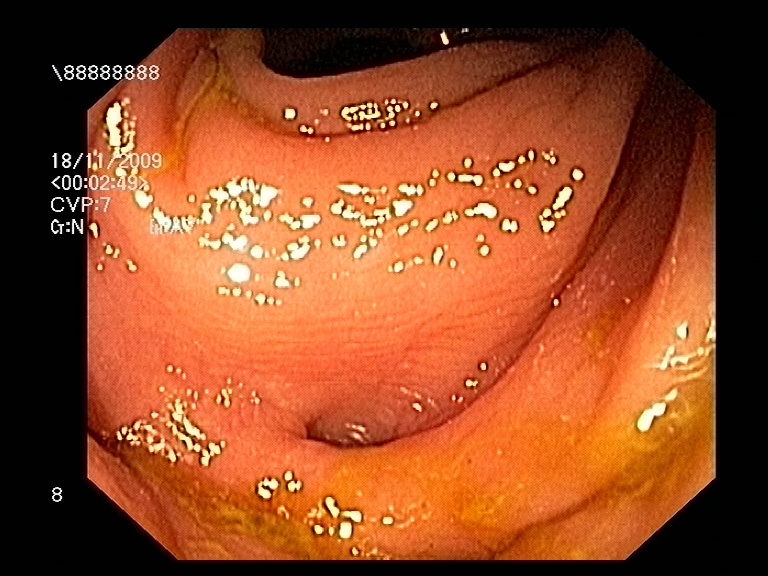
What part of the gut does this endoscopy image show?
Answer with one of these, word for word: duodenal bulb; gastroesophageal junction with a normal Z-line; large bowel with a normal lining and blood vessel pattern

large bowel with a normal lining and blood vessel pattern